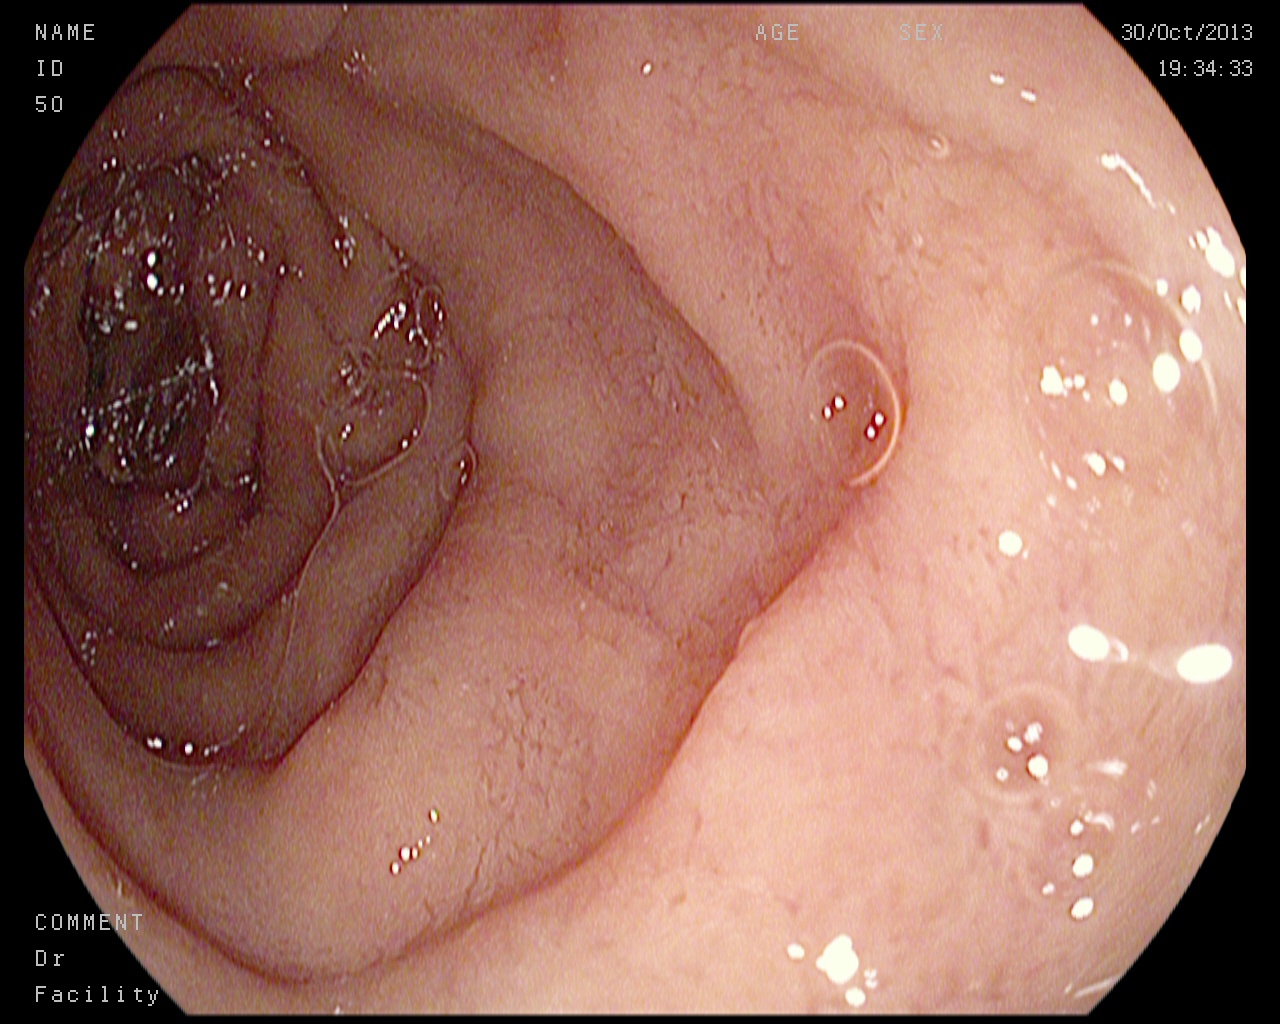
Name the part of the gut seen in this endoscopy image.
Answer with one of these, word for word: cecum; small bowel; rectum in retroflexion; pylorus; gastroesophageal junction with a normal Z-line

small bowel